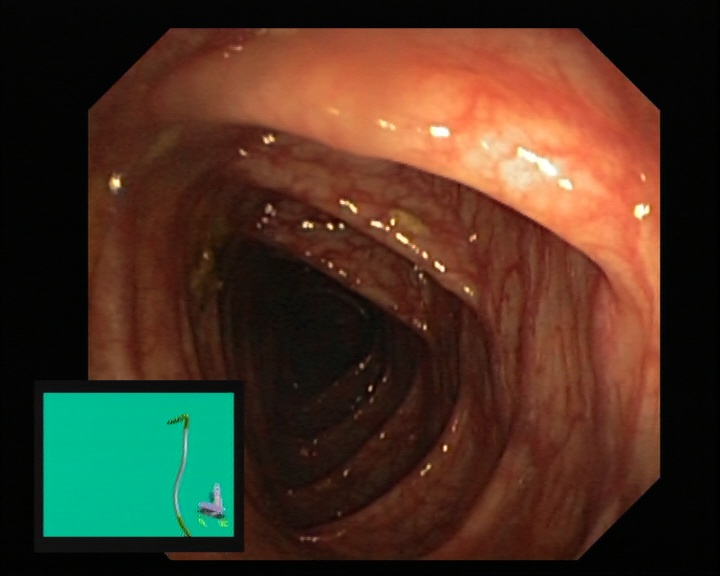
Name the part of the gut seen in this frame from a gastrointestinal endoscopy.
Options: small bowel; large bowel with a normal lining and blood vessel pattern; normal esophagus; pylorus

large bowel with a normal lining and blood vessel pattern